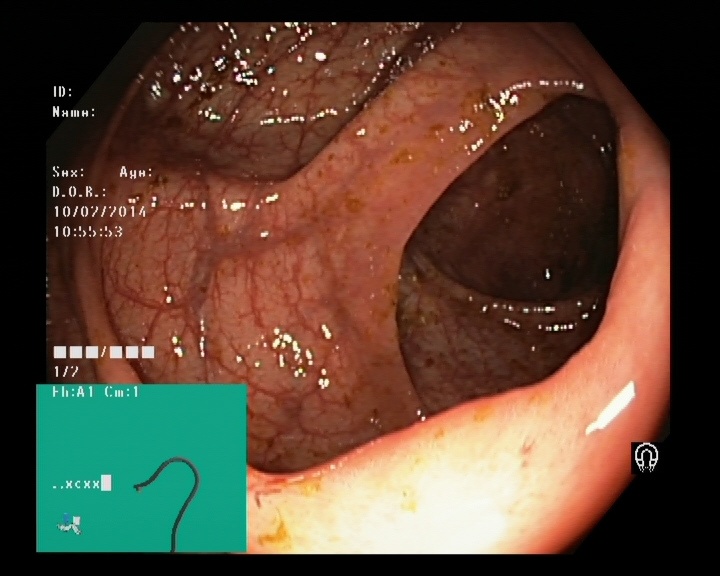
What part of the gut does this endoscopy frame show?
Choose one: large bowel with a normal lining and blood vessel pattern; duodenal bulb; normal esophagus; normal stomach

large bowel with a normal lining and blood vessel pattern